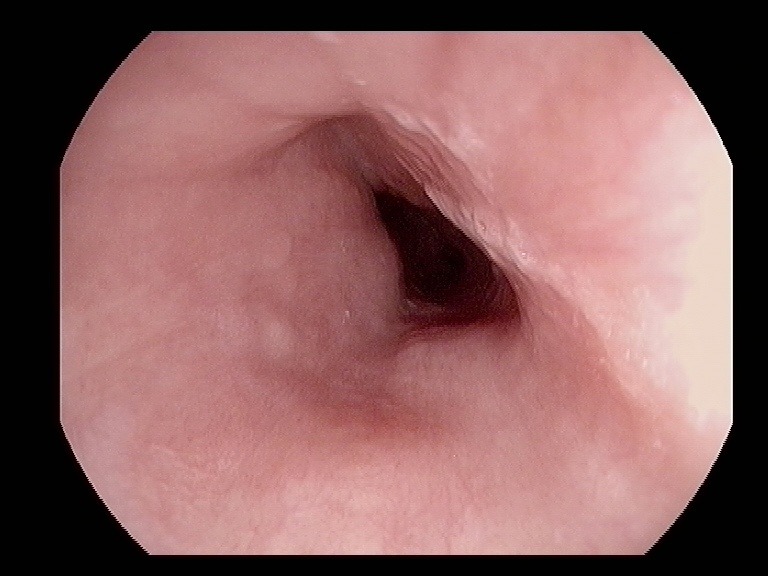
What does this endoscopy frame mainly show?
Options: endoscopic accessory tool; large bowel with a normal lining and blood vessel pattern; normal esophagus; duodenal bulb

normal esophagus